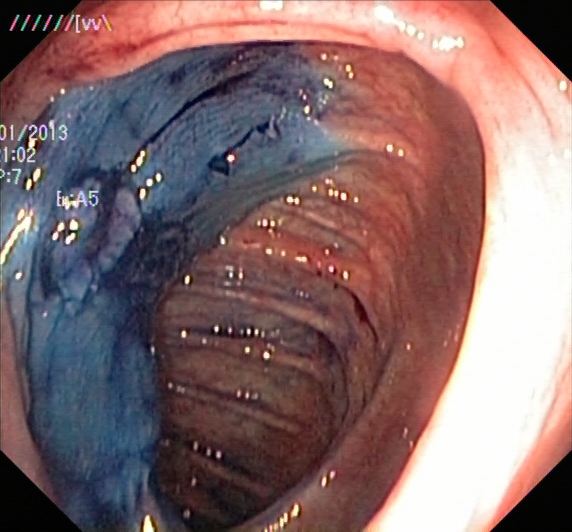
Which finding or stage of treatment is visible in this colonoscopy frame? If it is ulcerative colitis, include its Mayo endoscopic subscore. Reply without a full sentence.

dyed and lifted polyp (pre-resection)